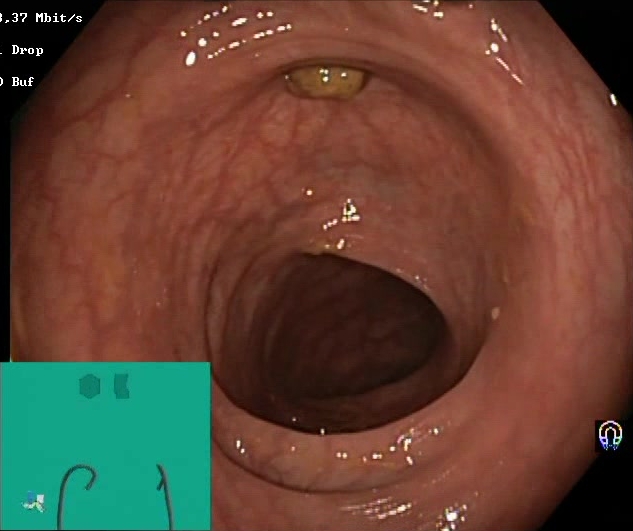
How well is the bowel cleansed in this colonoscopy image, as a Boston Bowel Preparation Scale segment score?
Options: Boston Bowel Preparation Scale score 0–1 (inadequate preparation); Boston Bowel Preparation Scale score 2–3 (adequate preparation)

Boston Bowel Preparation Scale score 2–3 (adequate preparation)